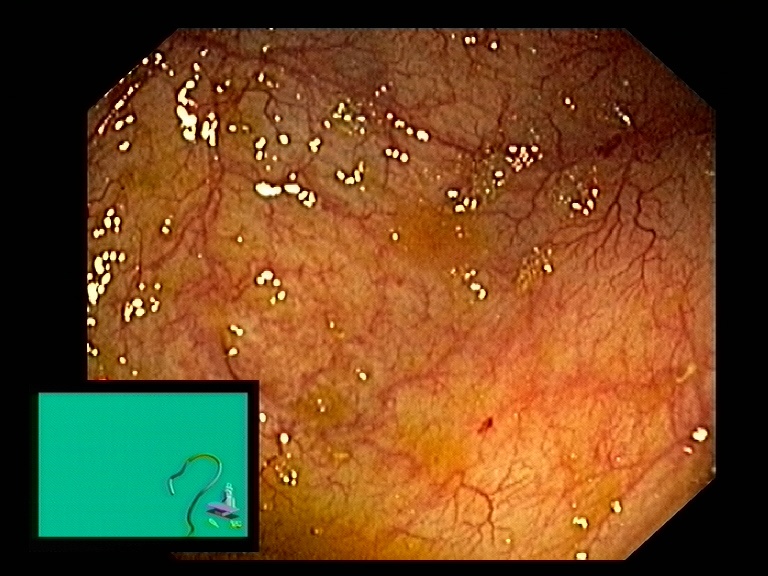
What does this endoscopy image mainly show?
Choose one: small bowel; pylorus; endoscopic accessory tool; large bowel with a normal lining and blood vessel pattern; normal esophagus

large bowel with a normal lining and blood vessel pattern